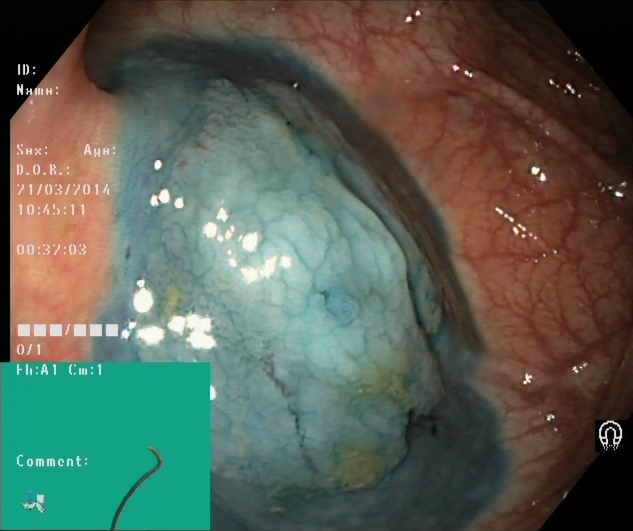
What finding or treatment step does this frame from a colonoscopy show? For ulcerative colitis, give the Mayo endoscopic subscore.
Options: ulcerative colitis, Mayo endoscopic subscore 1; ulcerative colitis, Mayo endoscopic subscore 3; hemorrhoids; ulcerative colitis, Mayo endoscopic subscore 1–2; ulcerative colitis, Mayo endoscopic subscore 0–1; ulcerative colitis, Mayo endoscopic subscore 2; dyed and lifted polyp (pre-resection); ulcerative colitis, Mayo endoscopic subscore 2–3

dyed and lifted polyp (pre-resection)